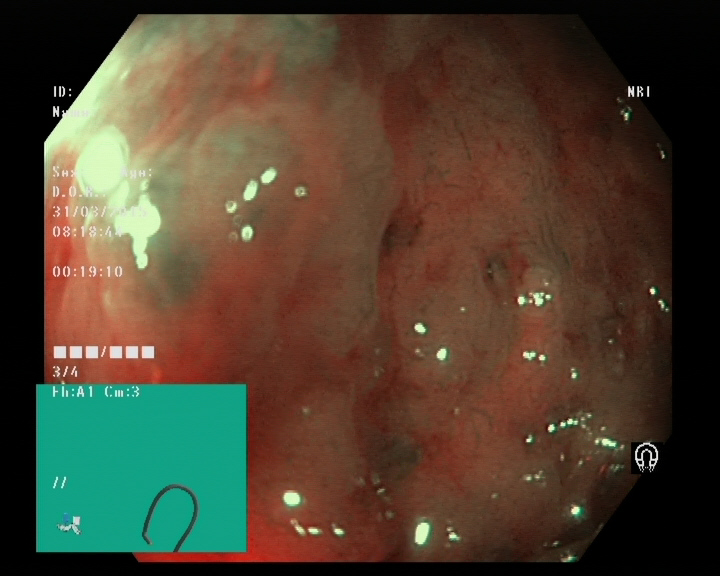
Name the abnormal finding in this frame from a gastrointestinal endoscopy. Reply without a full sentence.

colon polyp